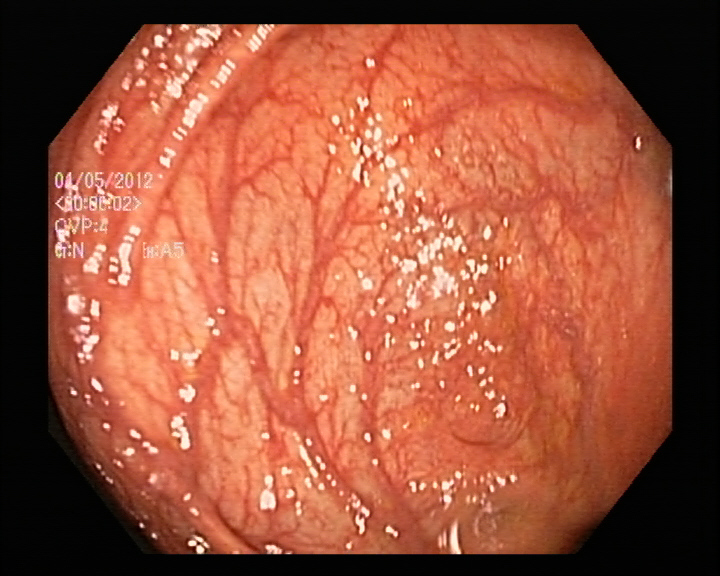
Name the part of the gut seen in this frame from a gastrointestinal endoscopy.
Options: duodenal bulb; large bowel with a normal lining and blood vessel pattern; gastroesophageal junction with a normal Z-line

large bowel with a normal lining and blood vessel pattern